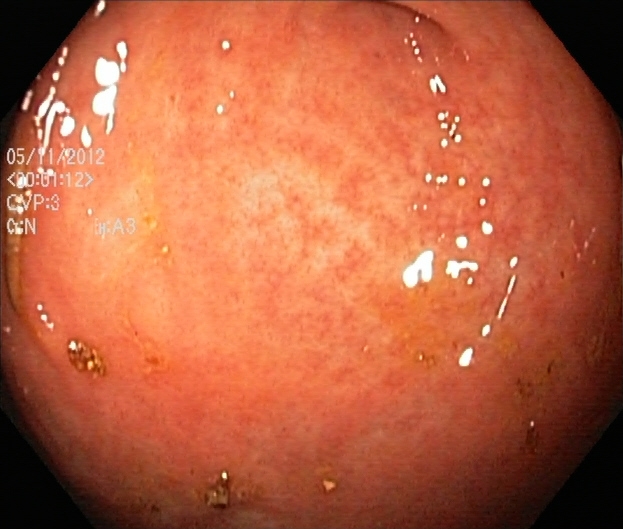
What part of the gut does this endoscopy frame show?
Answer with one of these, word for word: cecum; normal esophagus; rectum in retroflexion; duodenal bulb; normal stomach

cecum